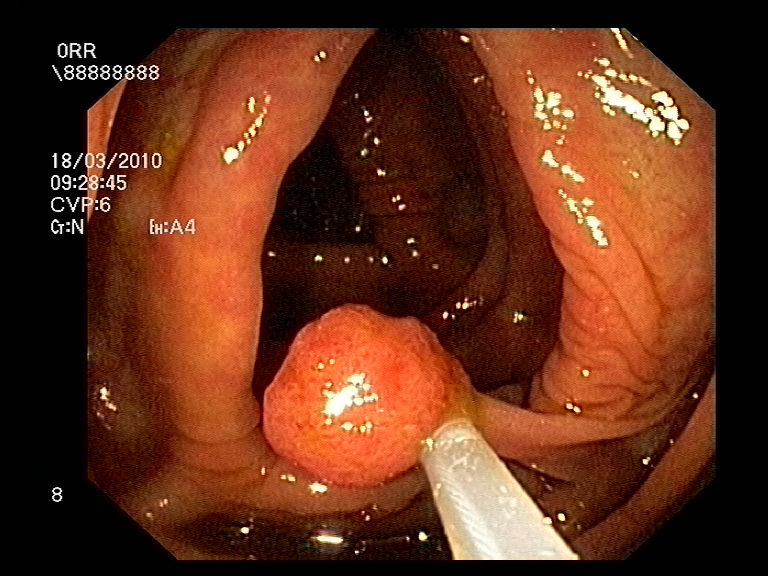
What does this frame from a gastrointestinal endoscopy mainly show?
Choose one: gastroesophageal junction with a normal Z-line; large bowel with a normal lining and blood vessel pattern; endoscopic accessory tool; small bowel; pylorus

endoscopic accessory tool